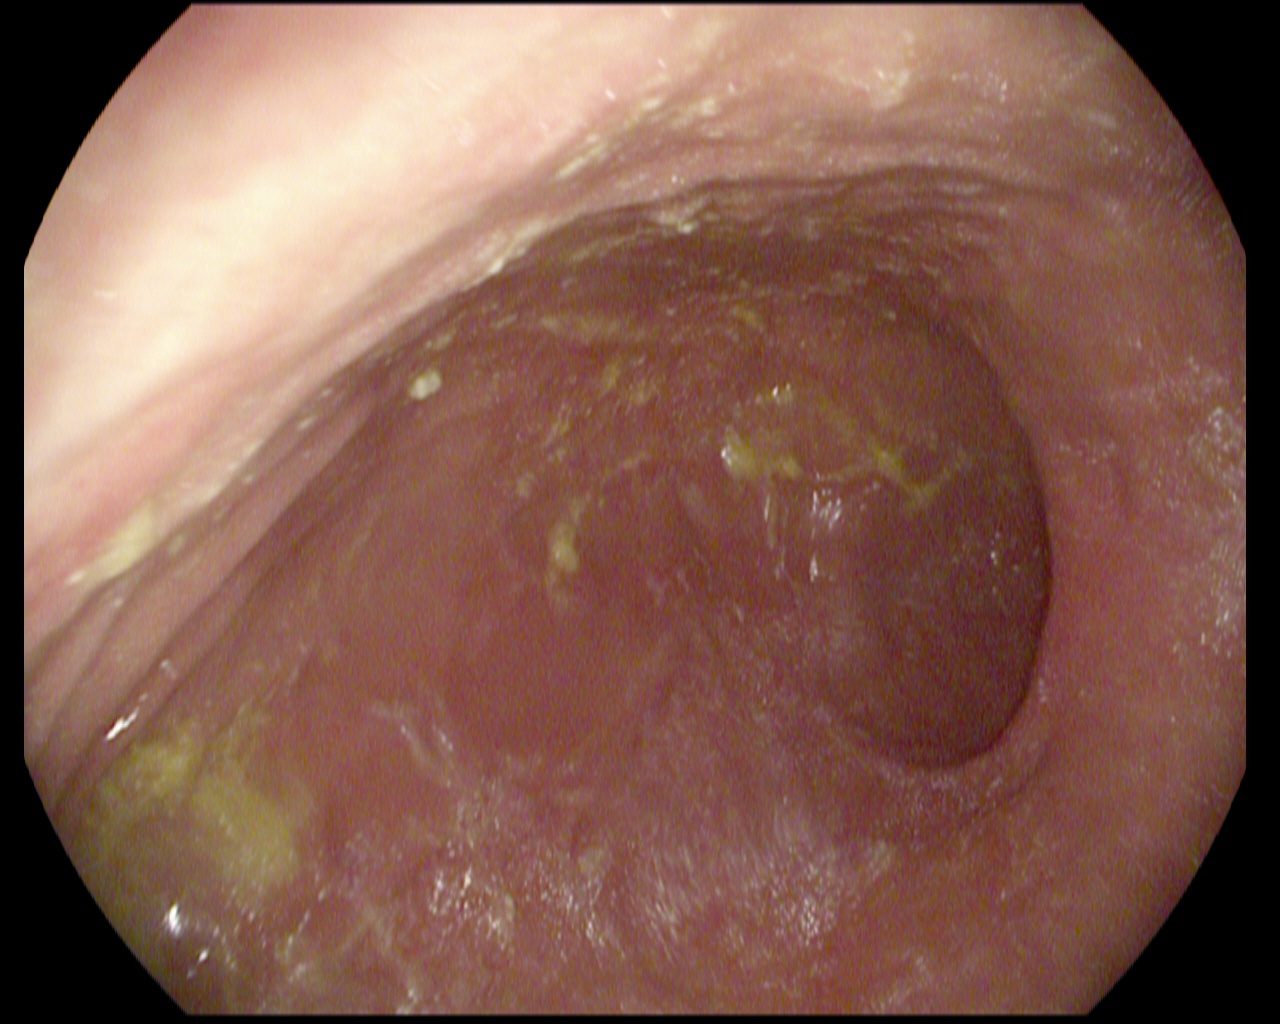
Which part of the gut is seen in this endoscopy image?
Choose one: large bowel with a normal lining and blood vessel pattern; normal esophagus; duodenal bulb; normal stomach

large bowel with a normal lining and blood vessel pattern